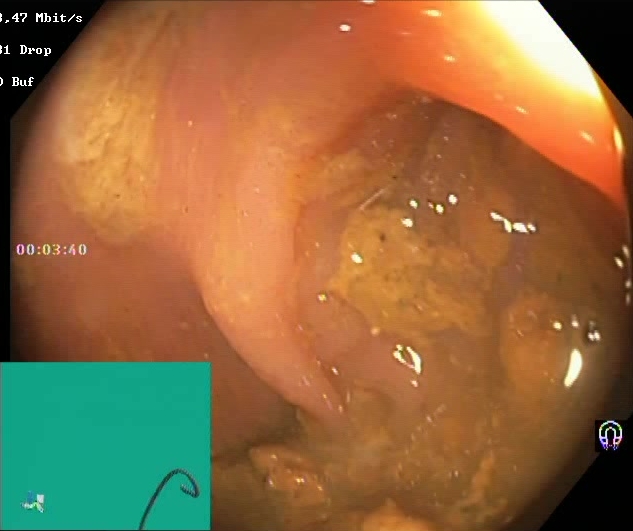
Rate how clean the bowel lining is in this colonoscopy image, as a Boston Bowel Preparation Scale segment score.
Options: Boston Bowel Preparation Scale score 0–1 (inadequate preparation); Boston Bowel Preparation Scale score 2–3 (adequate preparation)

Boston Bowel Preparation Scale score 0–1 (inadequate preparation)